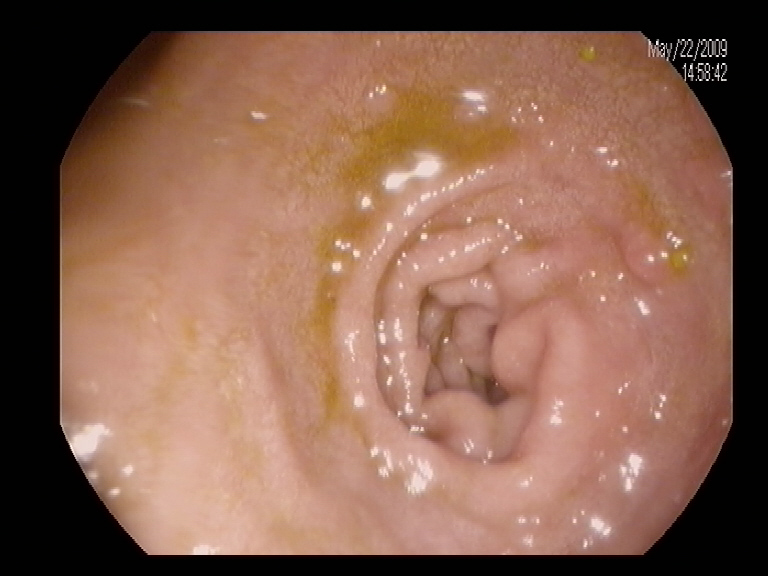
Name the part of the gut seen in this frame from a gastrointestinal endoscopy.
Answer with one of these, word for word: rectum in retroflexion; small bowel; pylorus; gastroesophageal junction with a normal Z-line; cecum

small bowel